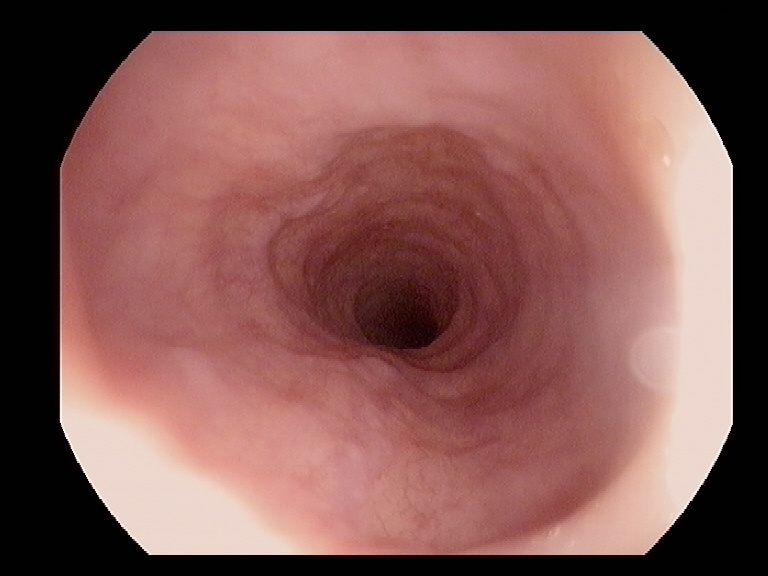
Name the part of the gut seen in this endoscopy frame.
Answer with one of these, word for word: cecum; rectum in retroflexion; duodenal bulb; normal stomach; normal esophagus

normal esophagus